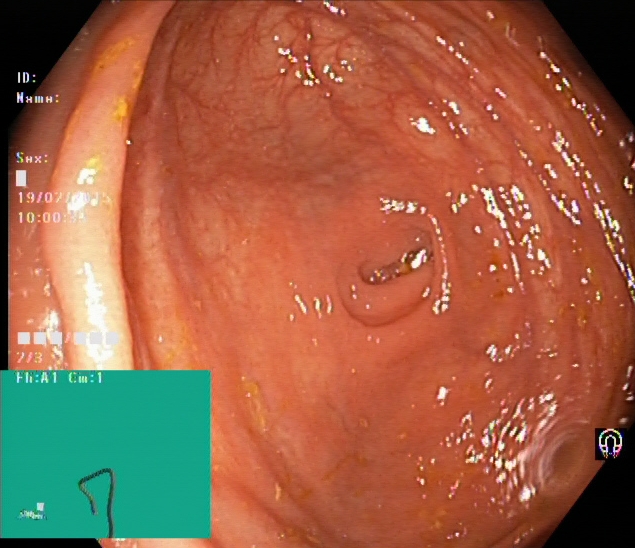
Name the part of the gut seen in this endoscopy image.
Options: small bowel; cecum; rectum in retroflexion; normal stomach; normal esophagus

cecum